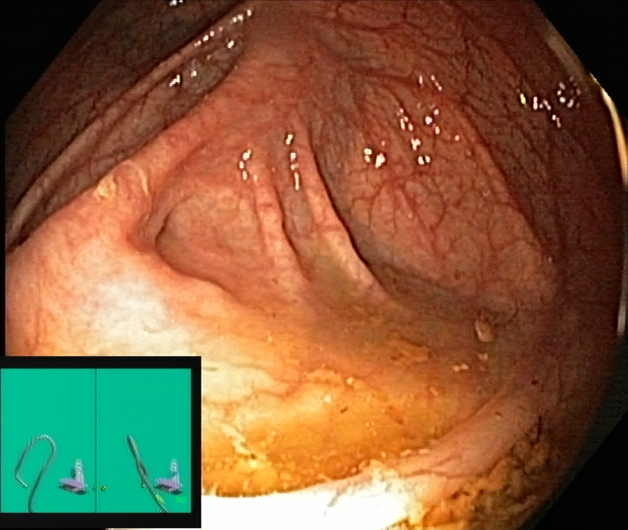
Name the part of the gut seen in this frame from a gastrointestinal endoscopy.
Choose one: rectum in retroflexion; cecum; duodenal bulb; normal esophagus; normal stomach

cecum